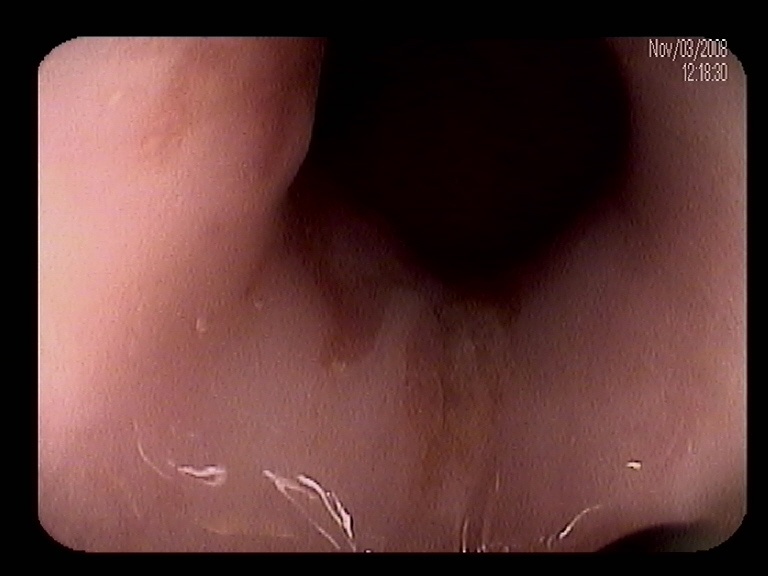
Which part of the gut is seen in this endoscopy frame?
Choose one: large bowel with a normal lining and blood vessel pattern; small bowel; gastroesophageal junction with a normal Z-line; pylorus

gastroesophageal junction with a normal Z-line